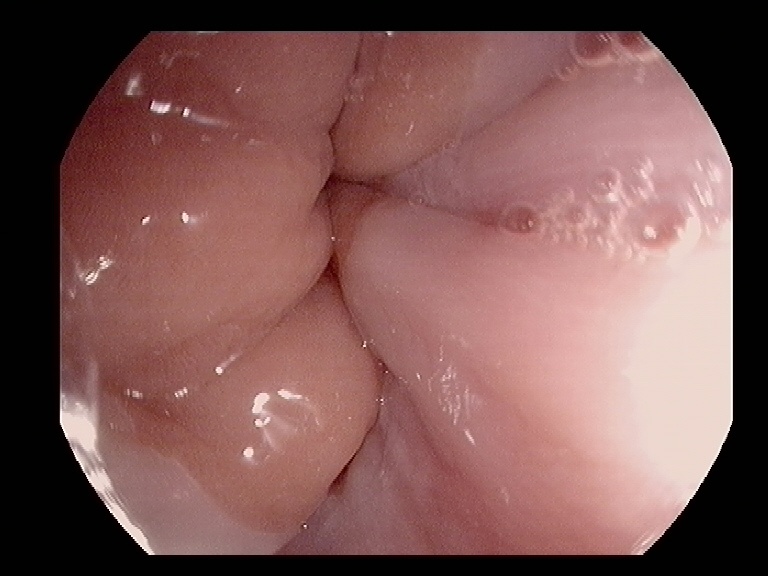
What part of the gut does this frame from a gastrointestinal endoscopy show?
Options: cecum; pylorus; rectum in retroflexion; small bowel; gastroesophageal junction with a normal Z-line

gastroesophageal junction with a normal Z-line